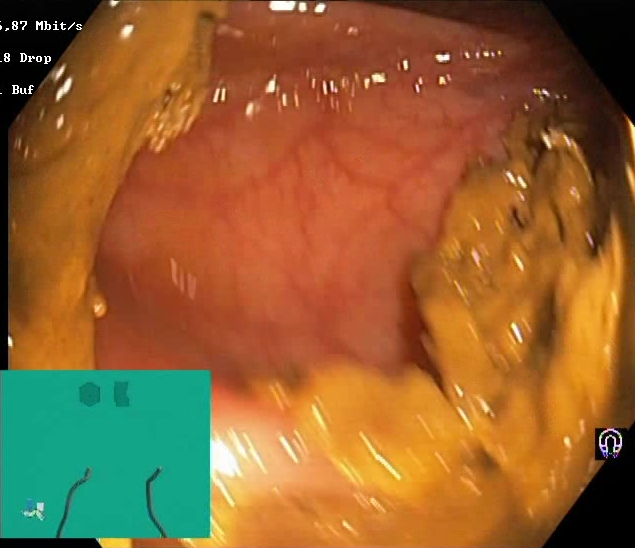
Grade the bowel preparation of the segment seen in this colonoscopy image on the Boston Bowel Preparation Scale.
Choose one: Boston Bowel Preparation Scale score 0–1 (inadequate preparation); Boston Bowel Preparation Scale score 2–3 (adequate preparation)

Boston Bowel Preparation Scale score 0–1 (inadequate preparation)